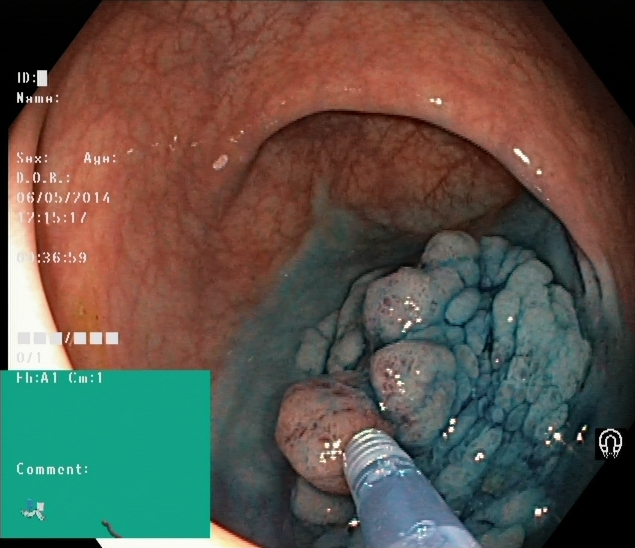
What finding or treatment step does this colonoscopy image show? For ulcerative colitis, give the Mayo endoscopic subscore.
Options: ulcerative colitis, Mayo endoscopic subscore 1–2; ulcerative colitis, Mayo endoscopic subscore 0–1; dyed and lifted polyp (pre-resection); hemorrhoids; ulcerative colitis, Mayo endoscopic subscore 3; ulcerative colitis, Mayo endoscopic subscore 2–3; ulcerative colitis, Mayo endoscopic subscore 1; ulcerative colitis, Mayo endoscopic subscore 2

dyed and lifted polyp (pre-resection)